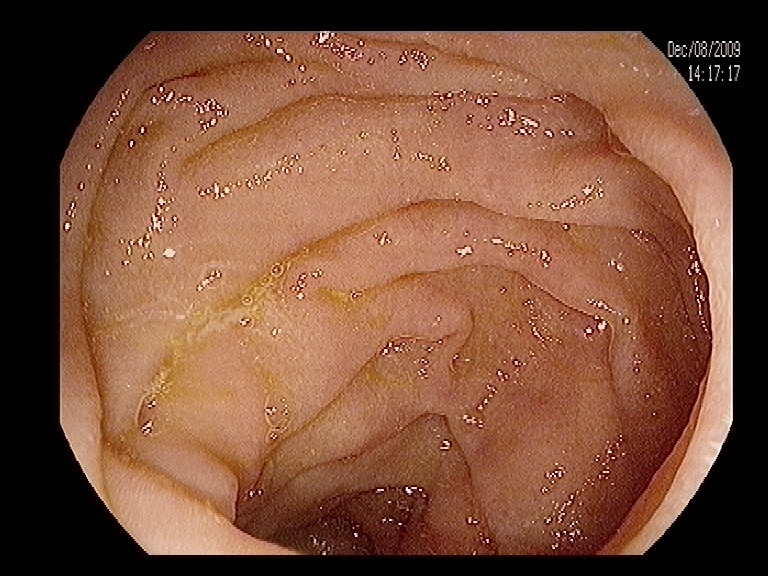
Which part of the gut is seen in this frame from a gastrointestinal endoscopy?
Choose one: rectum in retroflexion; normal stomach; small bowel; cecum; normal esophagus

small bowel